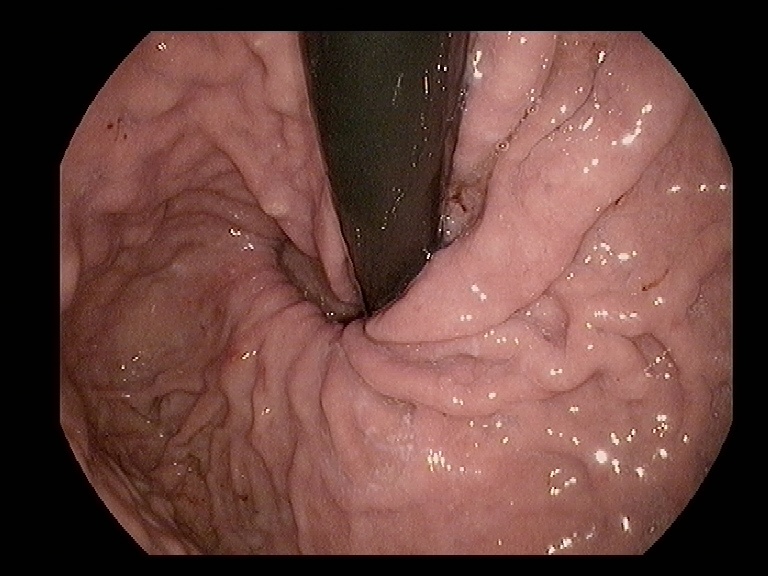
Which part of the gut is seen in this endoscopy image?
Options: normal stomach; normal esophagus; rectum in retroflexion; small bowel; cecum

normal stomach